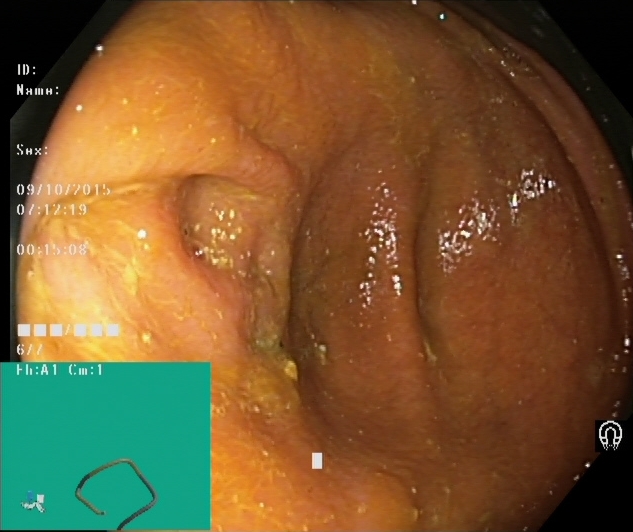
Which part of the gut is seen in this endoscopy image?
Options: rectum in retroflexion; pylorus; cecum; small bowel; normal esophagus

cecum